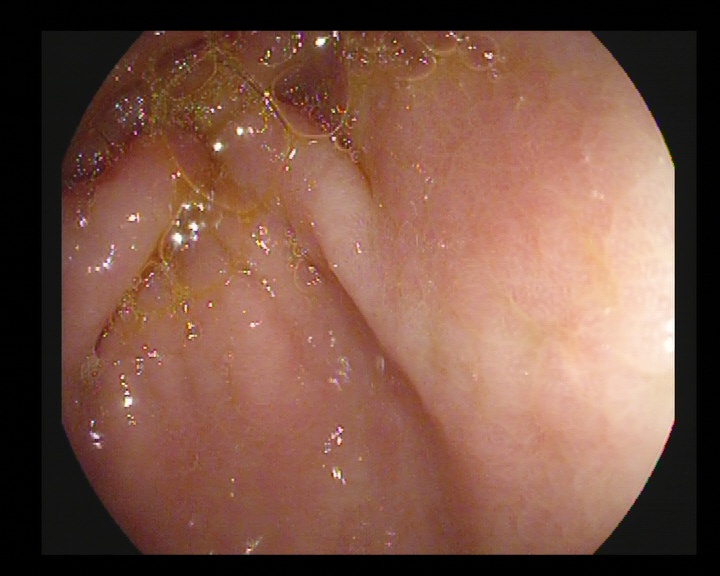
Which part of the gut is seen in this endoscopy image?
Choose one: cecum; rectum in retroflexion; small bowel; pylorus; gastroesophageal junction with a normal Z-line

pylorus